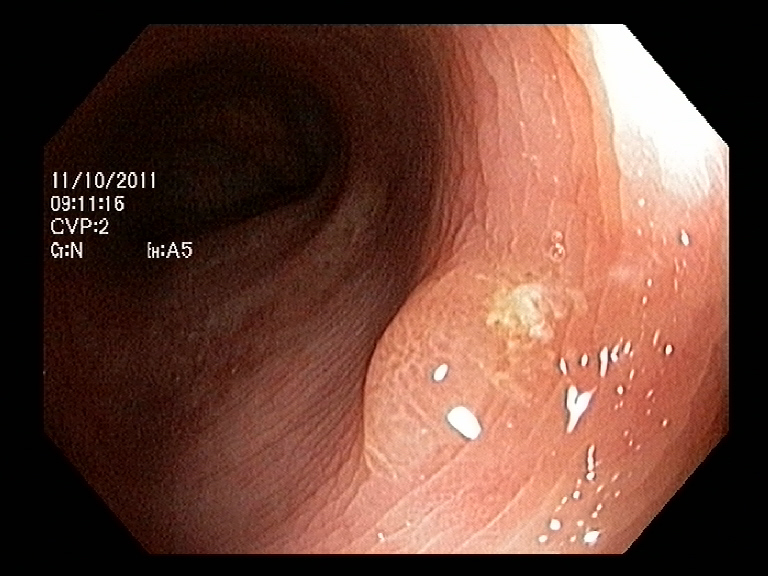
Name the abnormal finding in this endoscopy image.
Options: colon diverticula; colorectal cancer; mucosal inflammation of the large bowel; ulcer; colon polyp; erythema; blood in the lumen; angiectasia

colon polyp